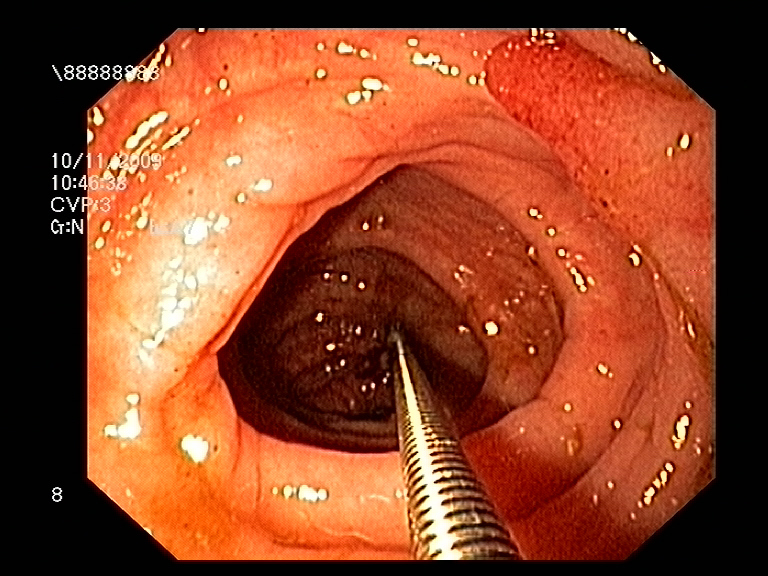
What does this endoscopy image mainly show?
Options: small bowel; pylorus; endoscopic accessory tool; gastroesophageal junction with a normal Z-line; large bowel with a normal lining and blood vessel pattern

endoscopic accessory tool